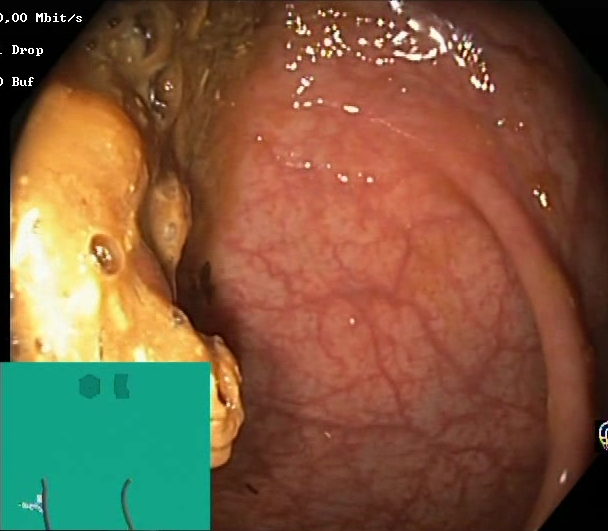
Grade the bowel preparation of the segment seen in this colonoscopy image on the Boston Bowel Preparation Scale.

Boston Bowel Preparation Scale score 0–1 (inadequate preparation)